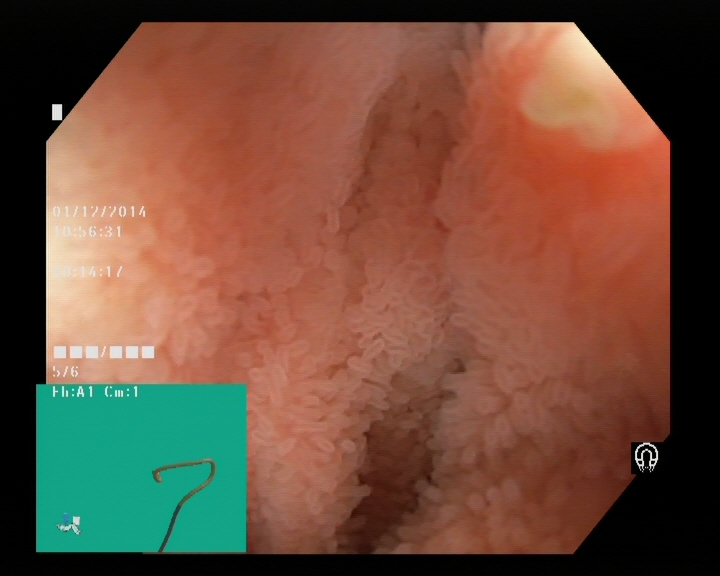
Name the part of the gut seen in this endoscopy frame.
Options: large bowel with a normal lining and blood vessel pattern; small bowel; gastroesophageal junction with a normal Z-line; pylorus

large bowel with a normal lining and blood vessel pattern